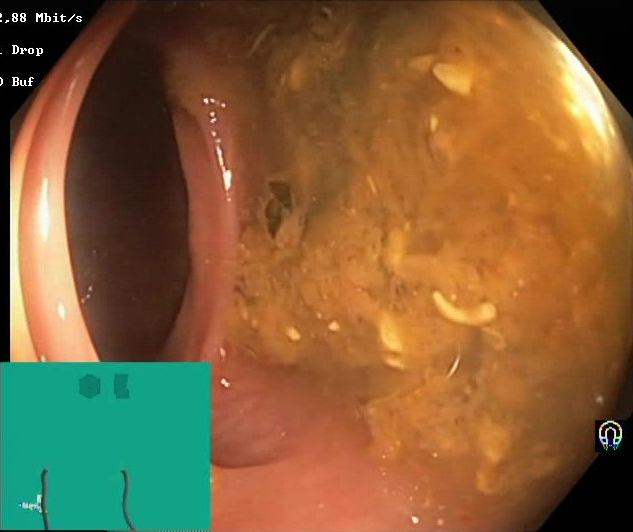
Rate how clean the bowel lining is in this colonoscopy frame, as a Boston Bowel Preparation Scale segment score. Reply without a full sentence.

Boston Bowel Preparation Scale score 0–1 (inadequate preparation)